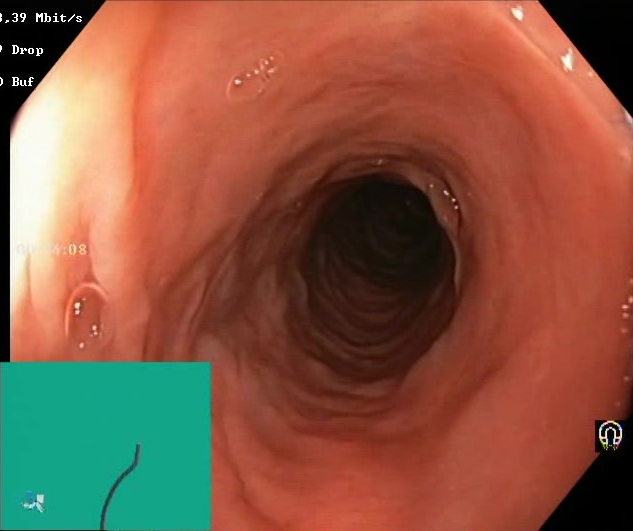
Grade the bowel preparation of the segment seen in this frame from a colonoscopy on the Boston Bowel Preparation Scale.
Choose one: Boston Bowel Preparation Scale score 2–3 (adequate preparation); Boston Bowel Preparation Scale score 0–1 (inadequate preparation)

Boston Bowel Preparation Scale score 2–3 (adequate preparation)